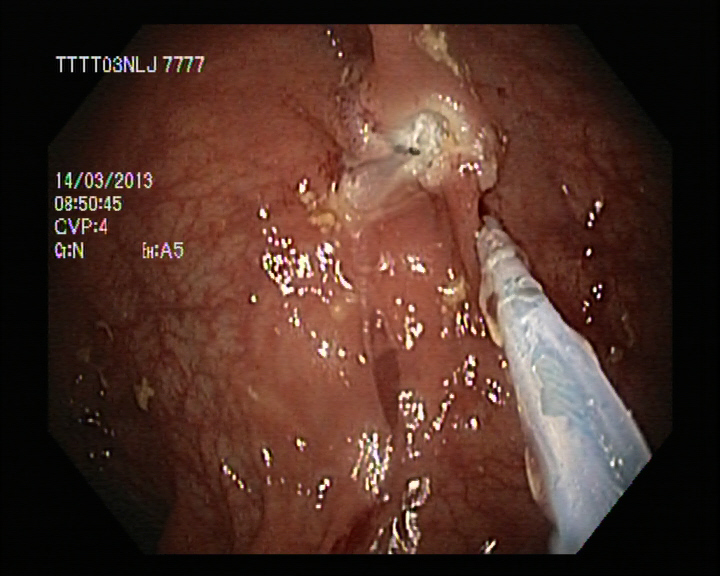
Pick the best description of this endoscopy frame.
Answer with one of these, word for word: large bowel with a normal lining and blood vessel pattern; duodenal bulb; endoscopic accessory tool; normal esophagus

endoscopic accessory tool